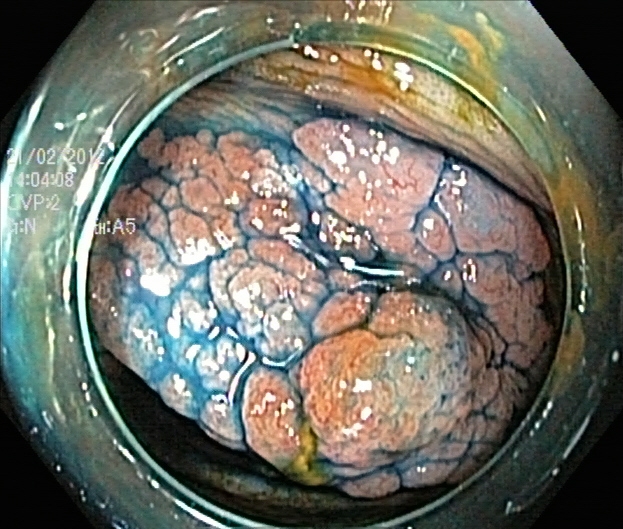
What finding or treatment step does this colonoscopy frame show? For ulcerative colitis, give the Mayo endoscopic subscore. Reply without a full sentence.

dyed and lifted polyp (pre-resection)